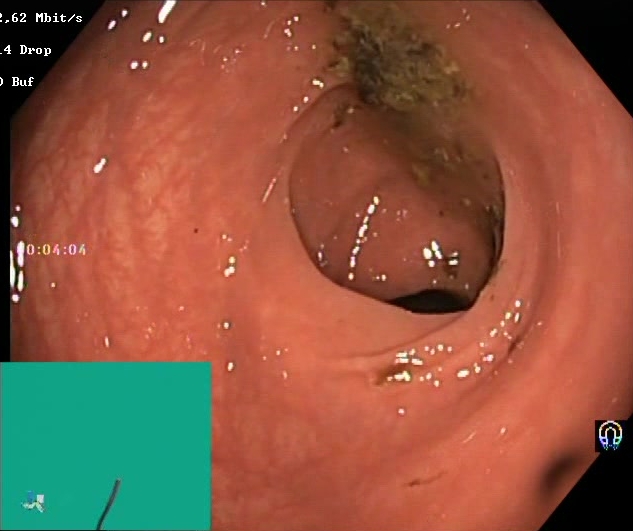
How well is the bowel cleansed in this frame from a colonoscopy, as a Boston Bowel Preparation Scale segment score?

Boston Bowel Preparation Scale score 0–1 (inadequate preparation)